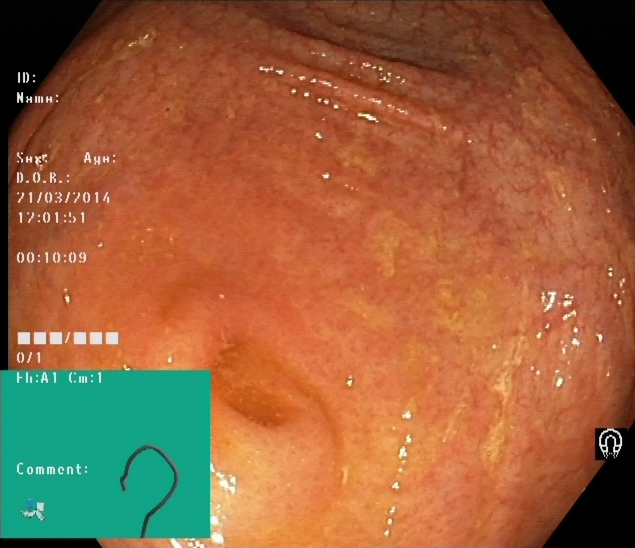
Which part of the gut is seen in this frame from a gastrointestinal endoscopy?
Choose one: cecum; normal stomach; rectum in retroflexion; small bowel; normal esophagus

cecum